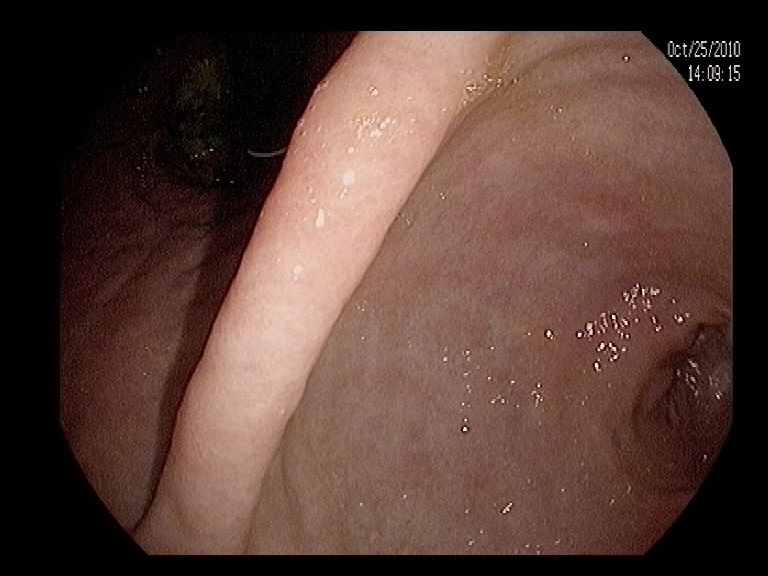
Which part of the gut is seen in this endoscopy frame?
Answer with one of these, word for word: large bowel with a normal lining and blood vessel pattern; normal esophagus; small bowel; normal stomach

normal stomach